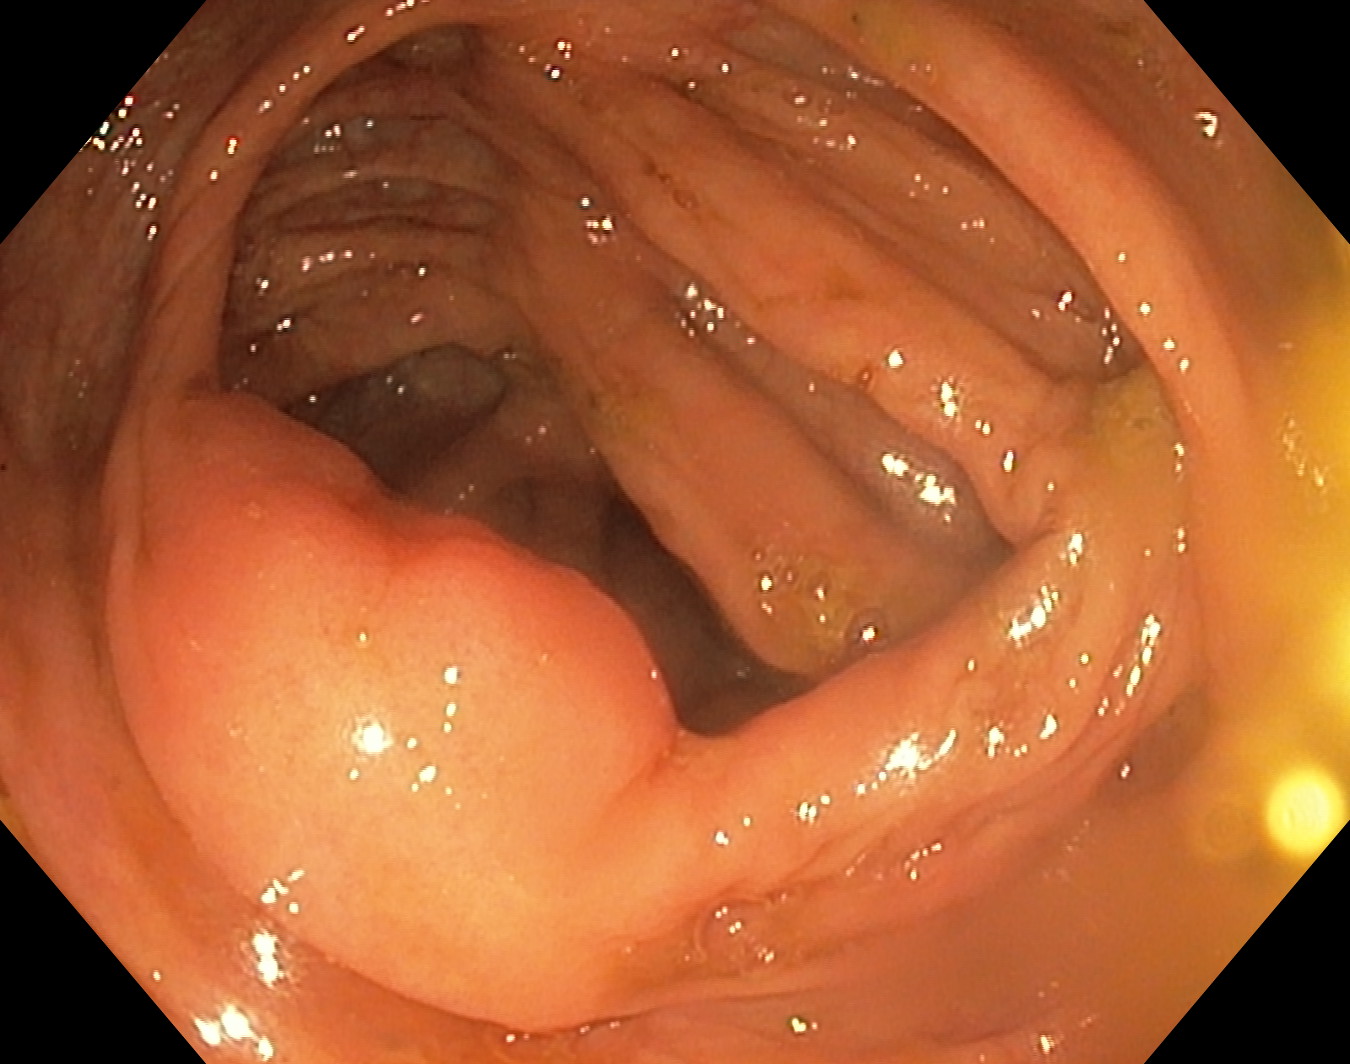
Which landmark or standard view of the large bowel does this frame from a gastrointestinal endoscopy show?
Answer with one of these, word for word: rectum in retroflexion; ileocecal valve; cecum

ileocecal valve